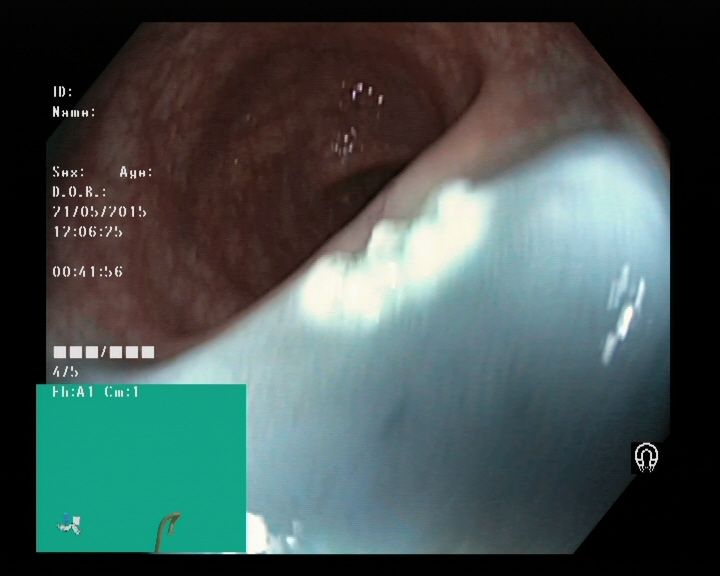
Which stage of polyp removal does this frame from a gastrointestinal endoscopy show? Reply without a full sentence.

dyed resection margin (post-polypectomy)